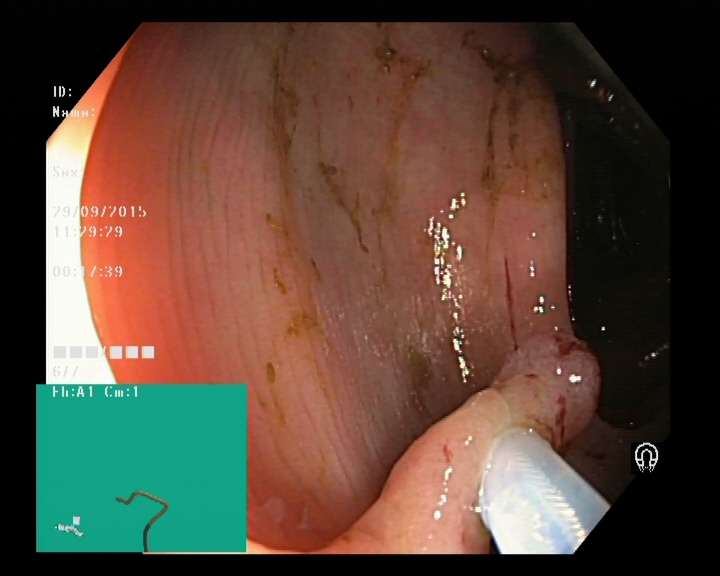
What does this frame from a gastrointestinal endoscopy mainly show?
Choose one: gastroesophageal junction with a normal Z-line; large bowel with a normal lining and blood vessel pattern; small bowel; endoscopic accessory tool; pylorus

endoscopic accessory tool